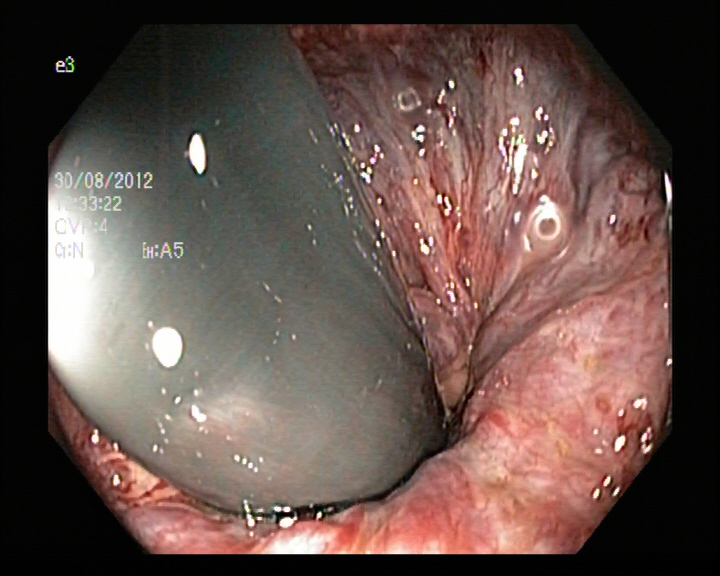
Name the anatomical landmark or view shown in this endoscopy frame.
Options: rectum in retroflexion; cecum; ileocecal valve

rectum in retroflexion